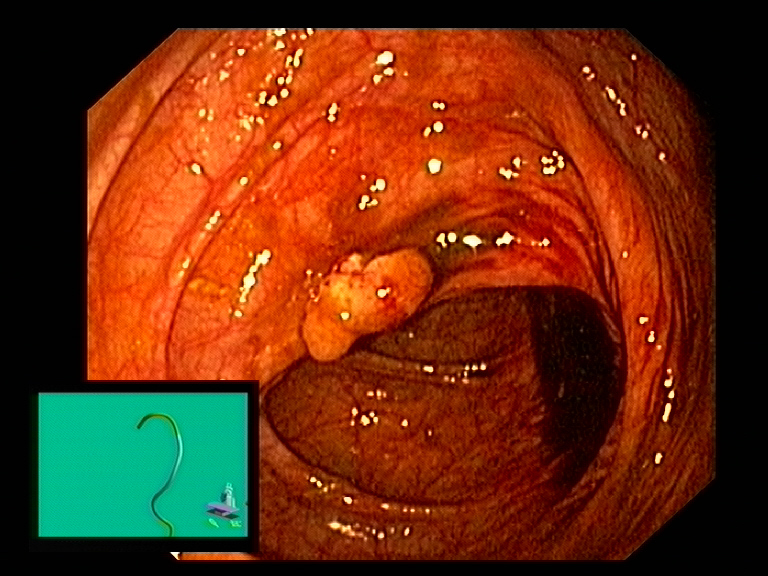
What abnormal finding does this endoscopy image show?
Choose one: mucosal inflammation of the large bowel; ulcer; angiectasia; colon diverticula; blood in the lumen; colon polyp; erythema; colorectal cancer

colon polyp